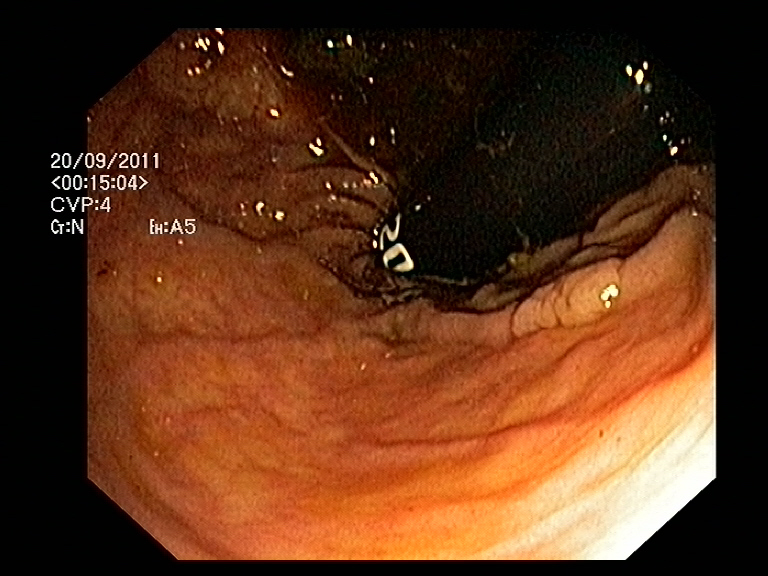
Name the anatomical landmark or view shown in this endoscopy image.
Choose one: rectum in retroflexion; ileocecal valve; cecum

rectum in retroflexion